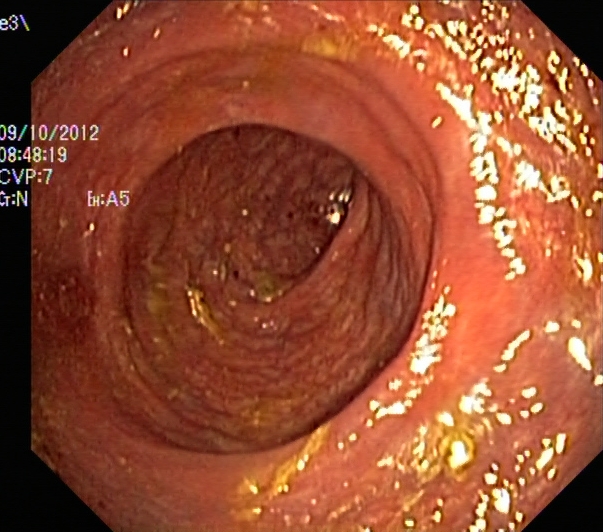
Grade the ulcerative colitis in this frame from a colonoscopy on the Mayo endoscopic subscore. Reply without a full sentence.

ulcerative colitis, Mayo endoscopic subscore 1